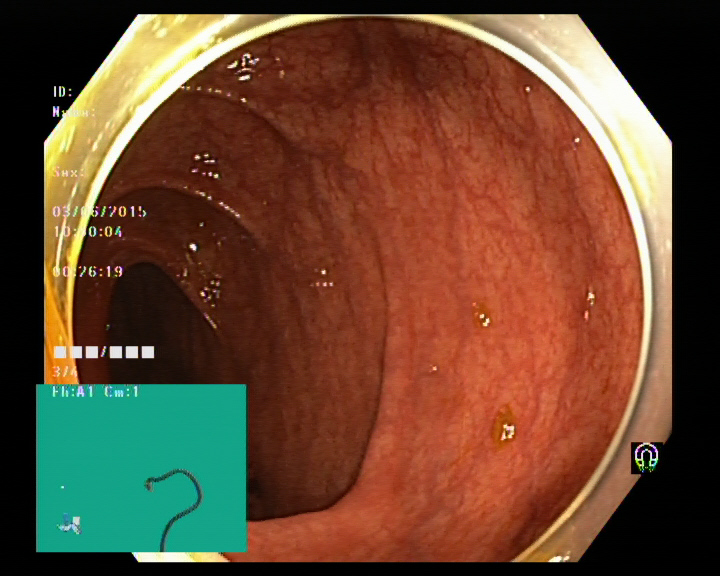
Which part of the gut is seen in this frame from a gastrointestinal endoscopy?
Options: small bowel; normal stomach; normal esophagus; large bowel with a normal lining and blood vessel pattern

large bowel with a normal lining and blood vessel pattern